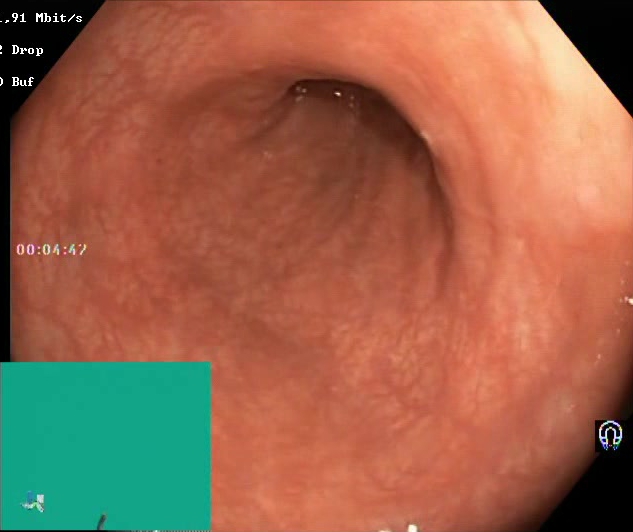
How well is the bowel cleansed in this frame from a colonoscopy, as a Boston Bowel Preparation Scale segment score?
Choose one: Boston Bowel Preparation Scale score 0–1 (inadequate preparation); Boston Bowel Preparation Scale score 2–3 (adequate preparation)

Boston Bowel Preparation Scale score 2–3 (adequate preparation)